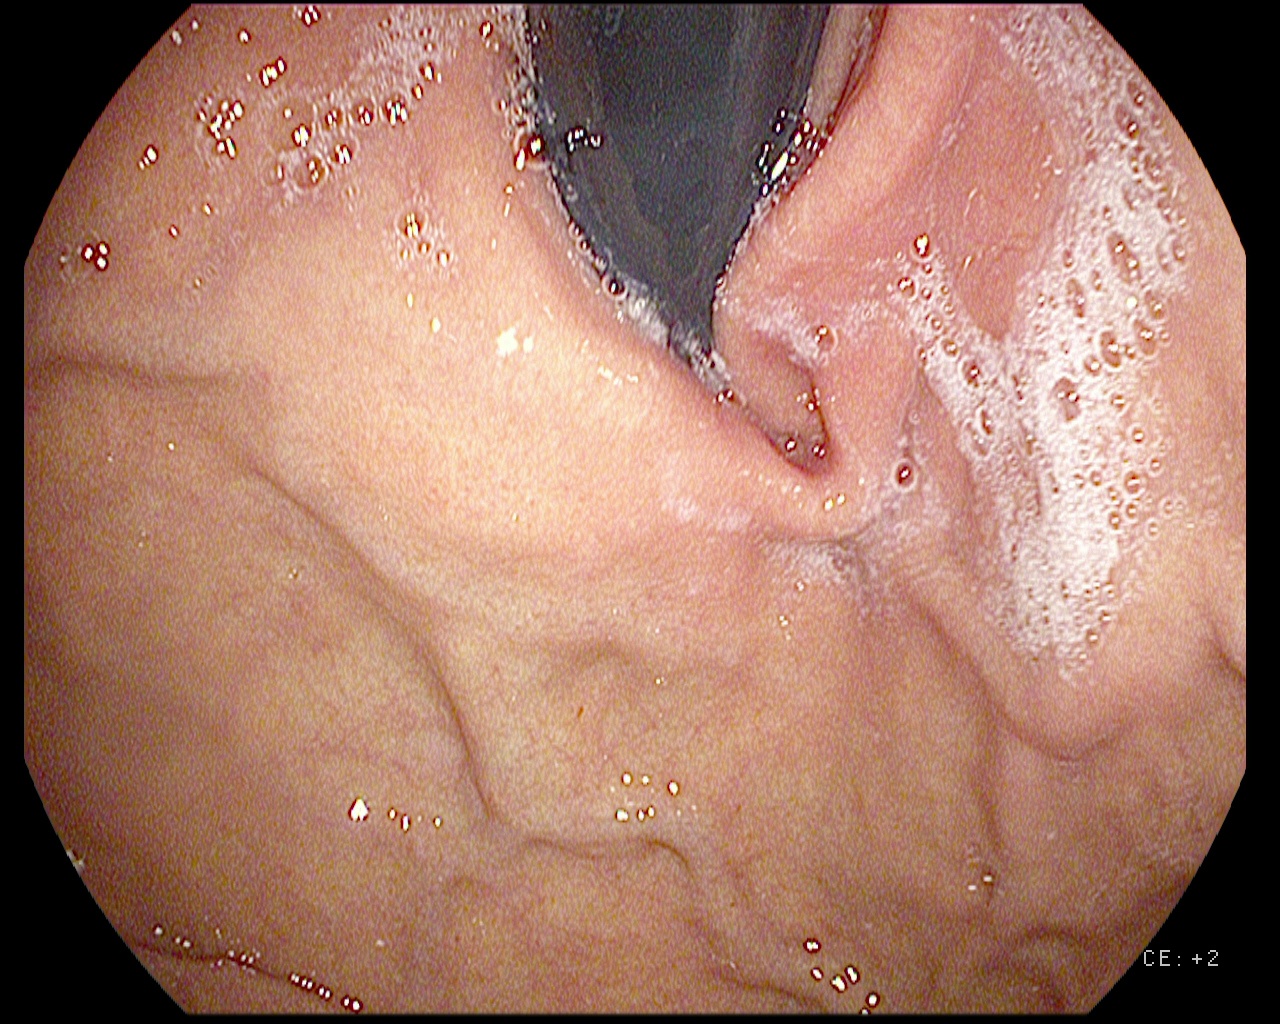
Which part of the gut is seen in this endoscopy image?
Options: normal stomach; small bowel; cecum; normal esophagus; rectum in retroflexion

normal stomach